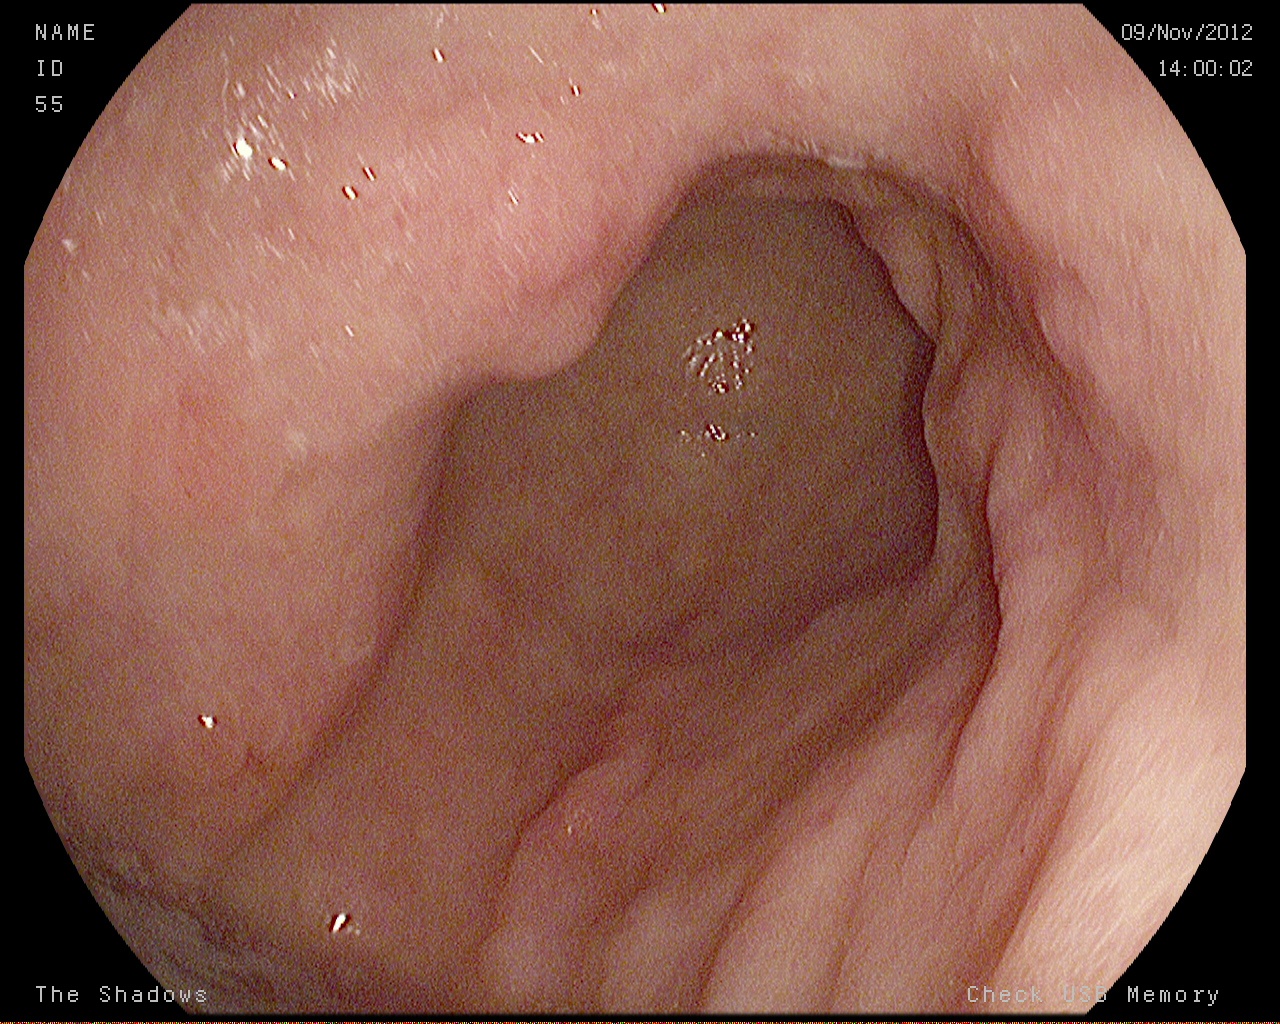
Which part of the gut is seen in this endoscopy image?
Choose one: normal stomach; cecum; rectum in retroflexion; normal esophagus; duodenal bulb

normal stomach